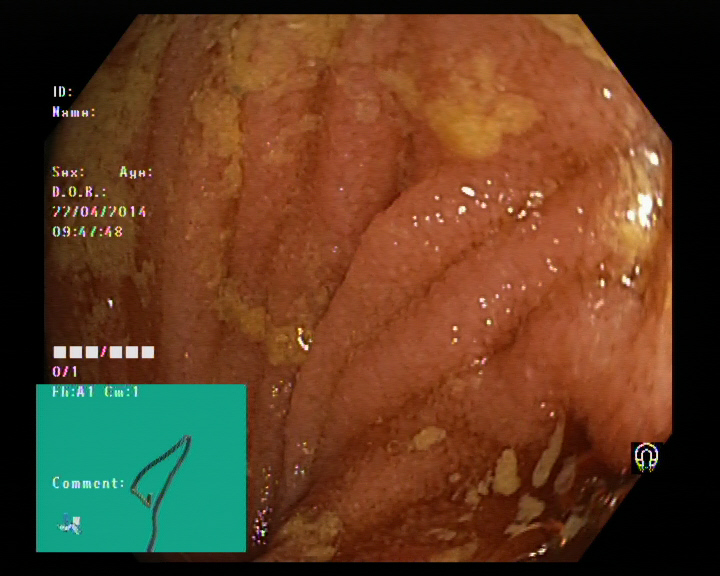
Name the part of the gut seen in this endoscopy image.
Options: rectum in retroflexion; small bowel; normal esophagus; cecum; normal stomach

small bowel